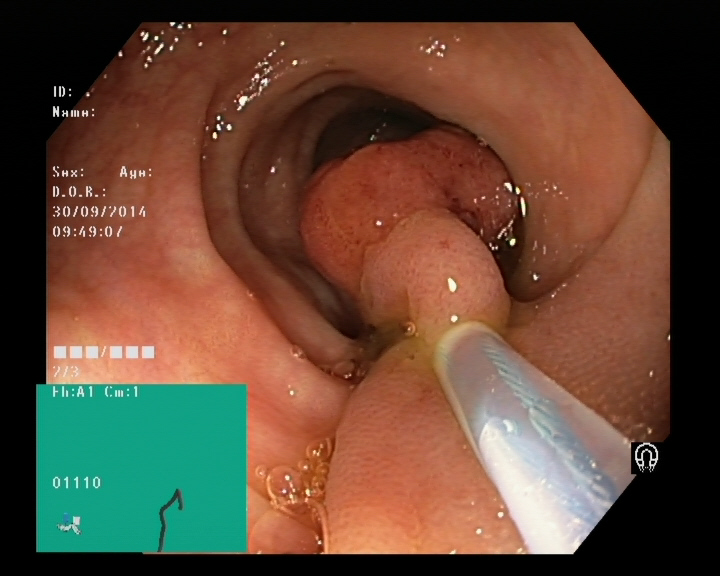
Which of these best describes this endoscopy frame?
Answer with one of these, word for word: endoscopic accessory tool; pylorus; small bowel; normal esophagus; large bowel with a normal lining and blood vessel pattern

endoscopic accessory tool